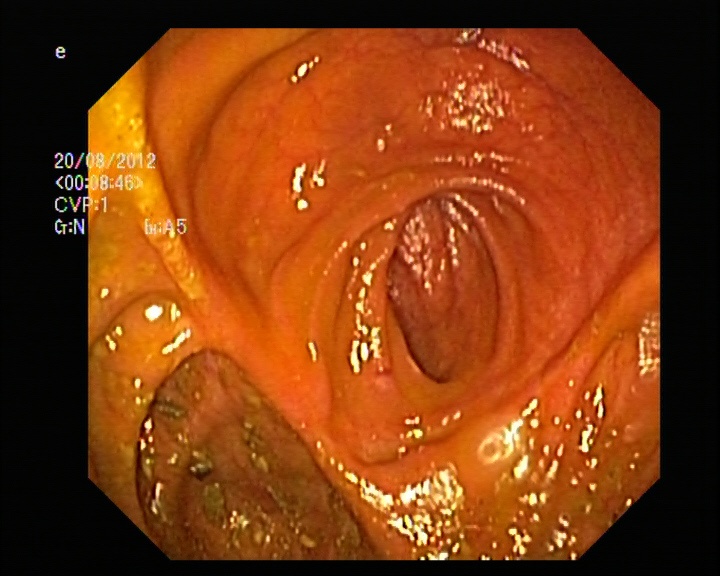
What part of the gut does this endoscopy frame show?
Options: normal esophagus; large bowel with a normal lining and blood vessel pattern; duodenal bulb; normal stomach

large bowel with a normal lining and blood vessel pattern